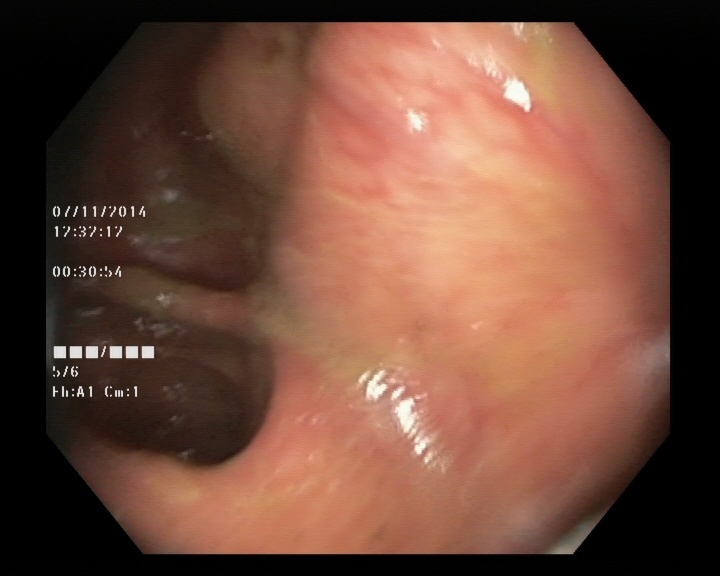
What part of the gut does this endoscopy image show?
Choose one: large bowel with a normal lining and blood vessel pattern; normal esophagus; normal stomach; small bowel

large bowel with a normal lining and blood vessel pattern